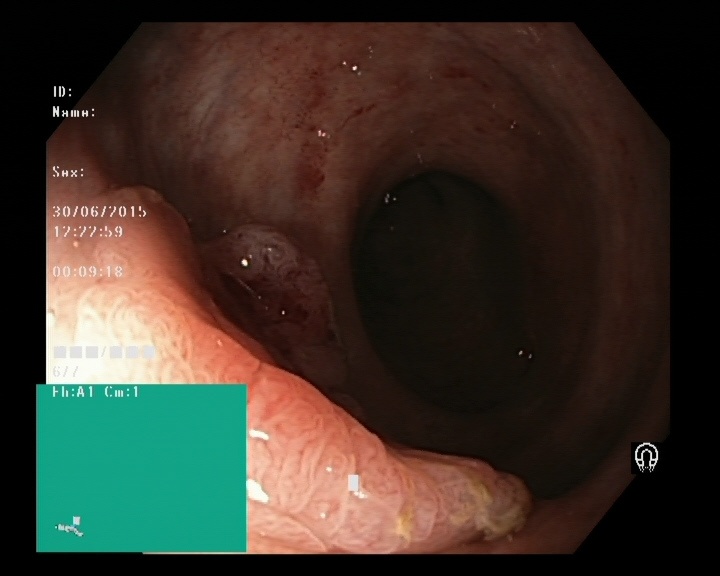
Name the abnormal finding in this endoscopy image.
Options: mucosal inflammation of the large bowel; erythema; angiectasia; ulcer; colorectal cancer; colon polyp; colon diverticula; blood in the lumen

colon polyp